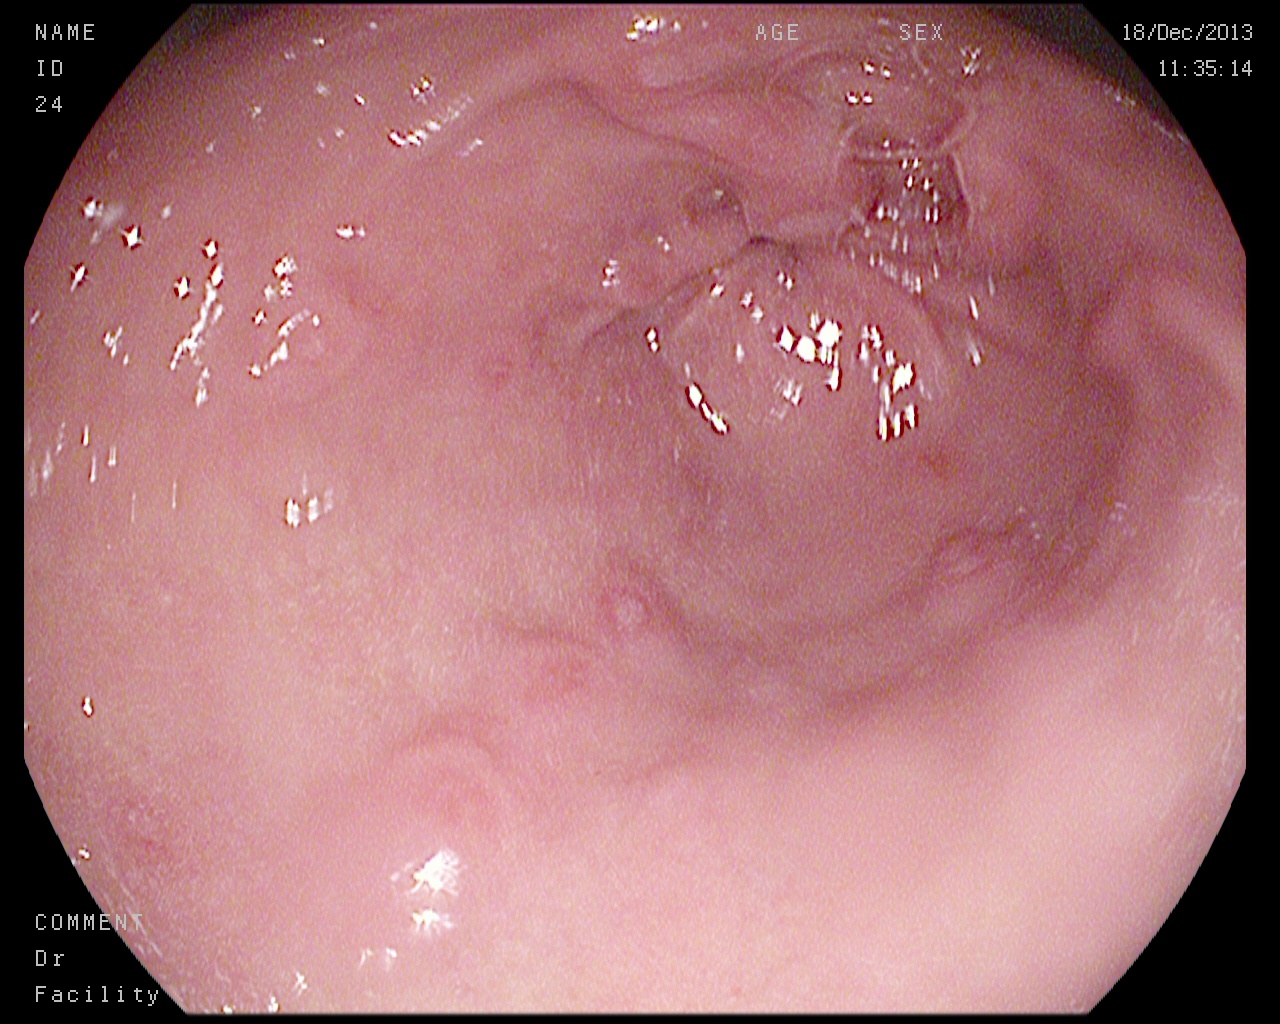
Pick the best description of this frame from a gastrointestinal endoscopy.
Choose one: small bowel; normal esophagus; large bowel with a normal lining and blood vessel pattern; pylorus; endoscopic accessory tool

pylorus